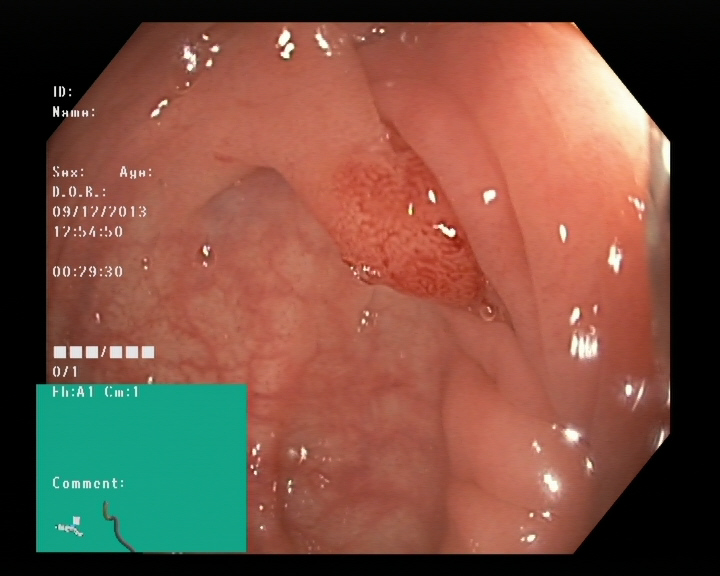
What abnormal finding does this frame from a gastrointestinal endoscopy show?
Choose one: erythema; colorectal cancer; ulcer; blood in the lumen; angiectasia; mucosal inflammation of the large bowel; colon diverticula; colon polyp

colon polyp